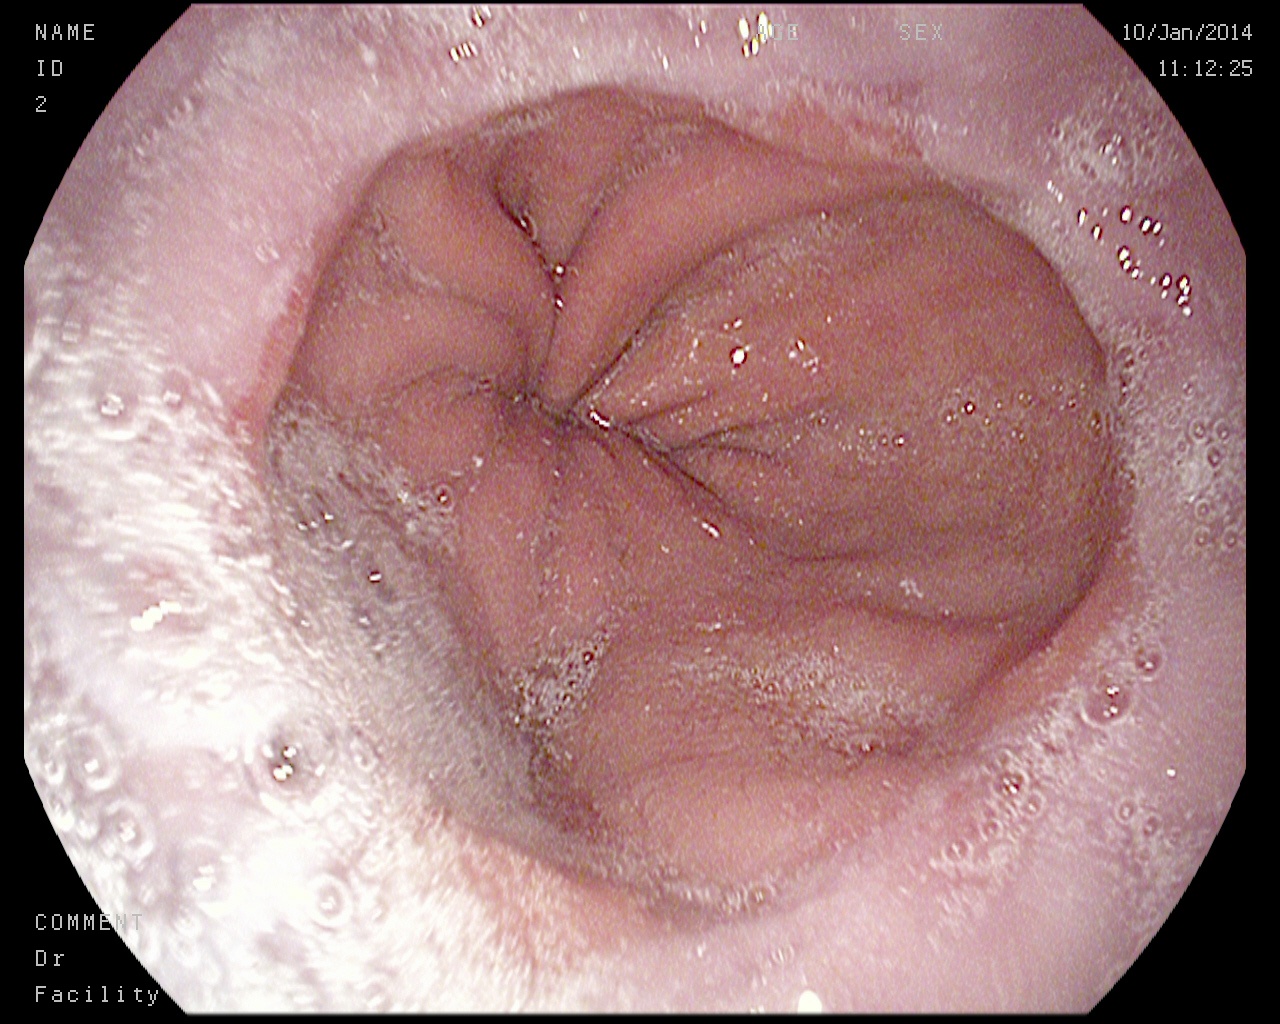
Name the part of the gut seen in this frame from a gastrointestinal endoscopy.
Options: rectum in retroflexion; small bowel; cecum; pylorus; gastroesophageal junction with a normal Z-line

gastroesophageal junction with a normal Z-line